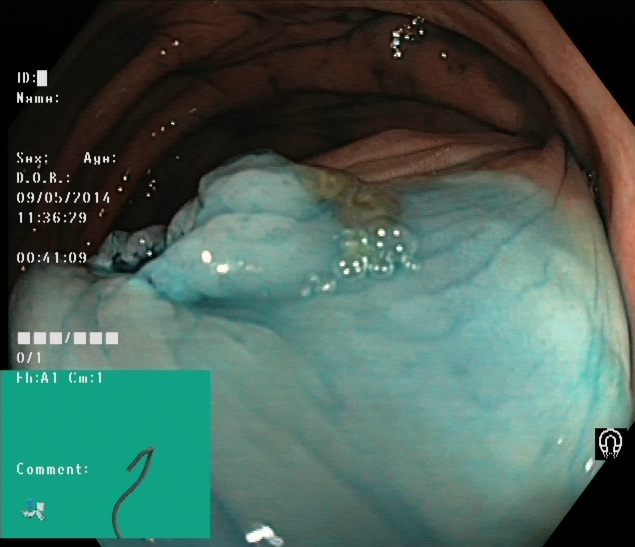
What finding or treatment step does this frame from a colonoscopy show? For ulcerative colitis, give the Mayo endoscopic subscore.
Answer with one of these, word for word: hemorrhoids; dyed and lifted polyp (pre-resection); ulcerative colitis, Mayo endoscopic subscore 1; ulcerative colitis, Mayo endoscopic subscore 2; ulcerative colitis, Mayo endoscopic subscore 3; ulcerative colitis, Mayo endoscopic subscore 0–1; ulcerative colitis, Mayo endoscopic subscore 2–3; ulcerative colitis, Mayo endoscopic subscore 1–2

dyed and lifted polyp (pre-resection)